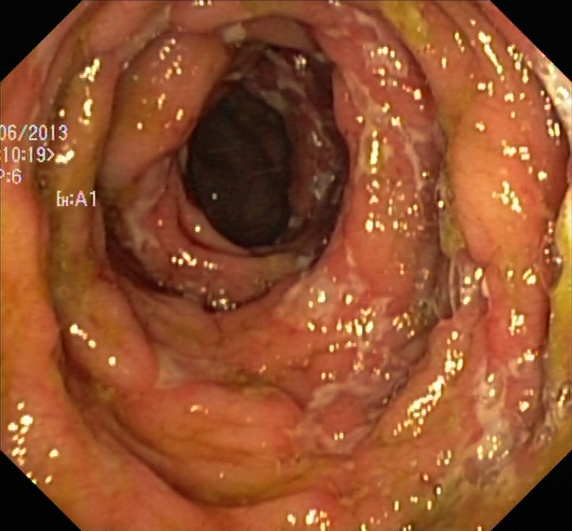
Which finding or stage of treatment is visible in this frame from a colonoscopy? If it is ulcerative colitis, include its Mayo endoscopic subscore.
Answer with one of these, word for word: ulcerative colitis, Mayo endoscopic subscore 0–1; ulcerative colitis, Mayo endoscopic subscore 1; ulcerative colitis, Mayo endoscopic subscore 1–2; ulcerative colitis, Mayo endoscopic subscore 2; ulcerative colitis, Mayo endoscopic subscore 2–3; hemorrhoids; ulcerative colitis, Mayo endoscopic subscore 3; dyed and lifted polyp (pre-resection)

ulcerative colitis, Mayo endoscopic subscore 3